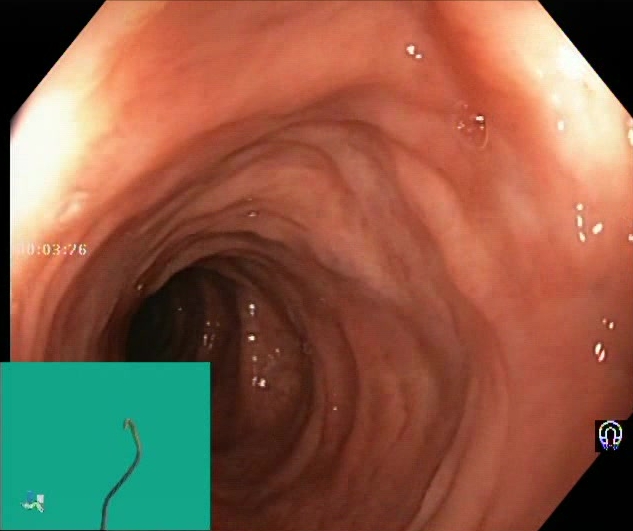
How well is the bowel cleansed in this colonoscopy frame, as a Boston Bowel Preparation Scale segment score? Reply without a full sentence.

Boston Bowel Preparation Scale score 2–3 (adequate preparation)